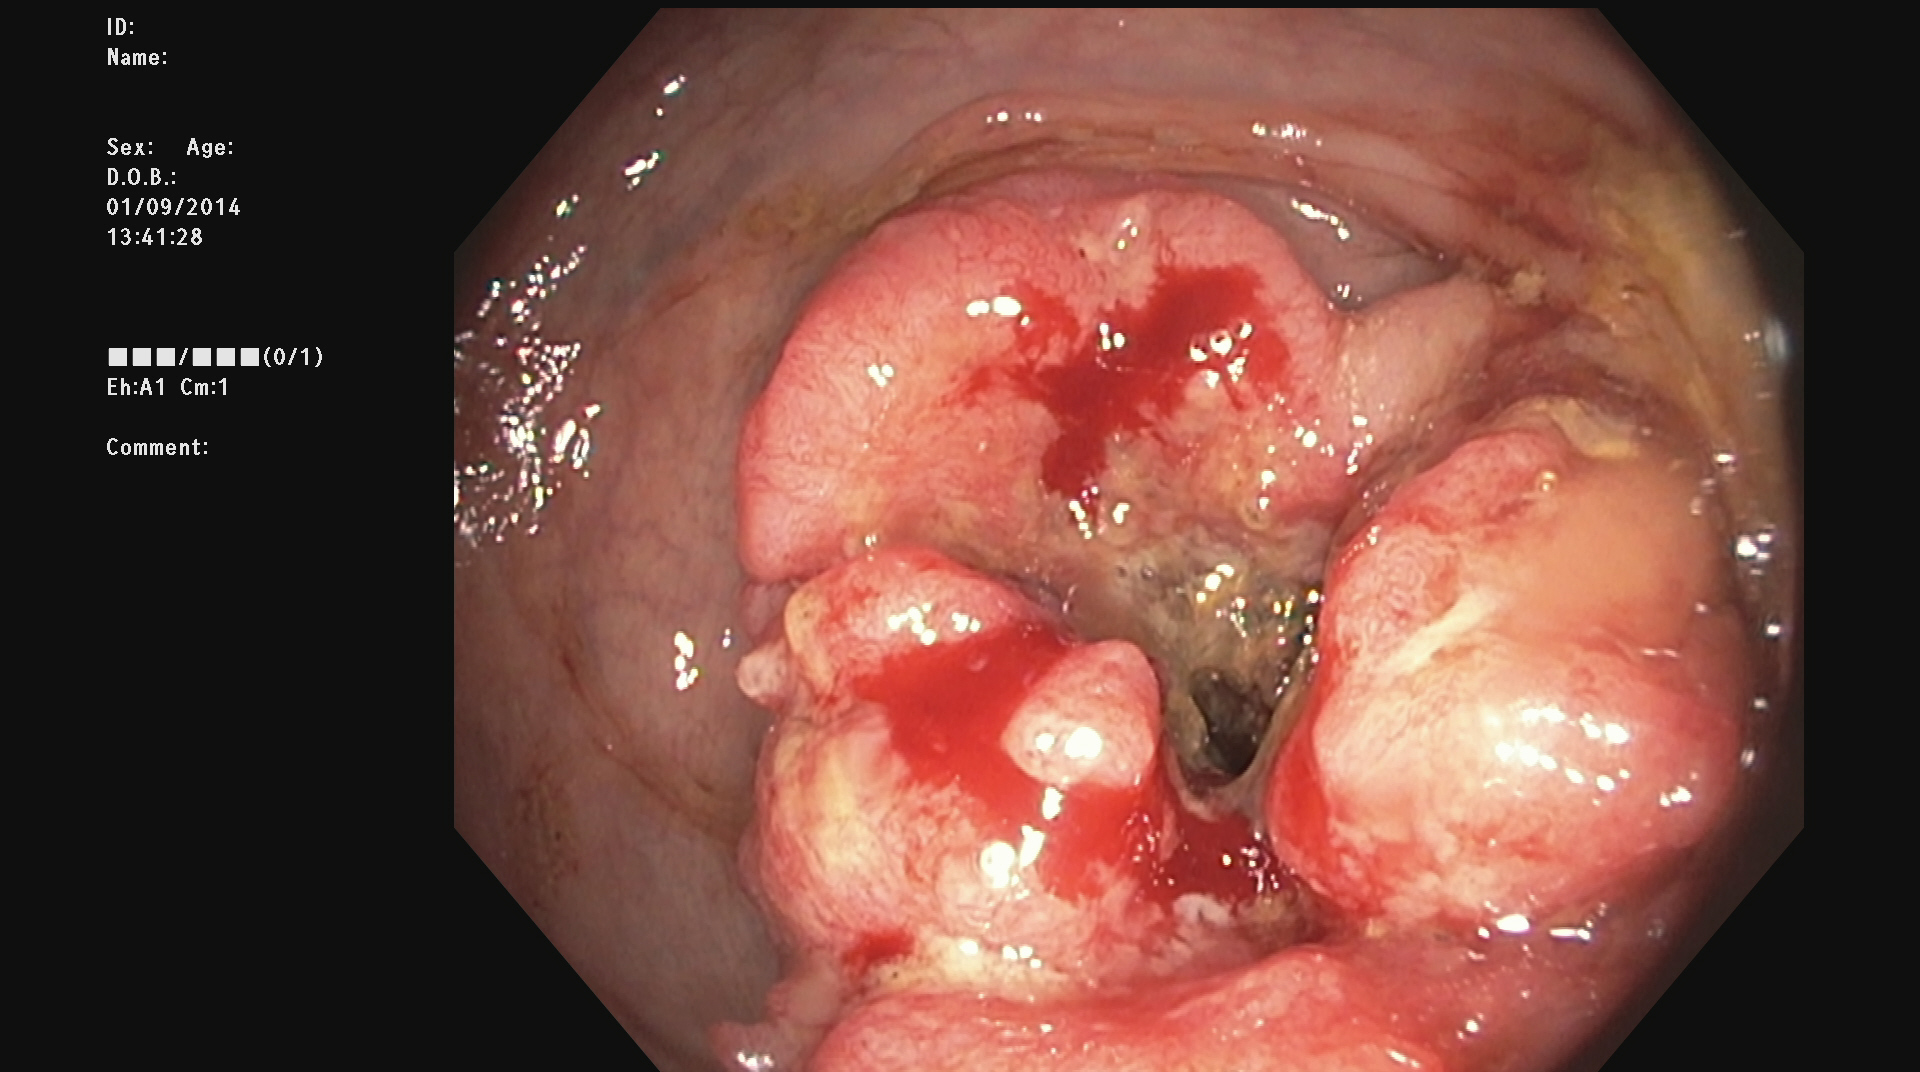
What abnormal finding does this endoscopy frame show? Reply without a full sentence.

colorectal cancer